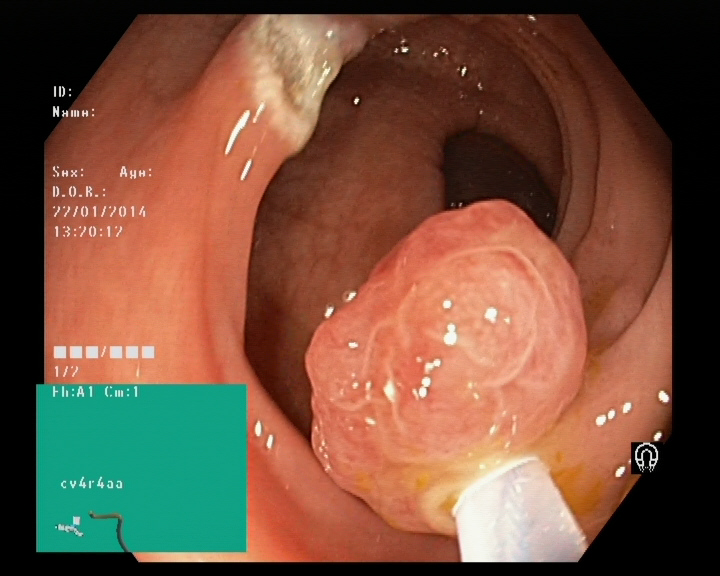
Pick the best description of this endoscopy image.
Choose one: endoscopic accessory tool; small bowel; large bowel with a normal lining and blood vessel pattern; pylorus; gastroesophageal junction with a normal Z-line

endoscopic accessory tool